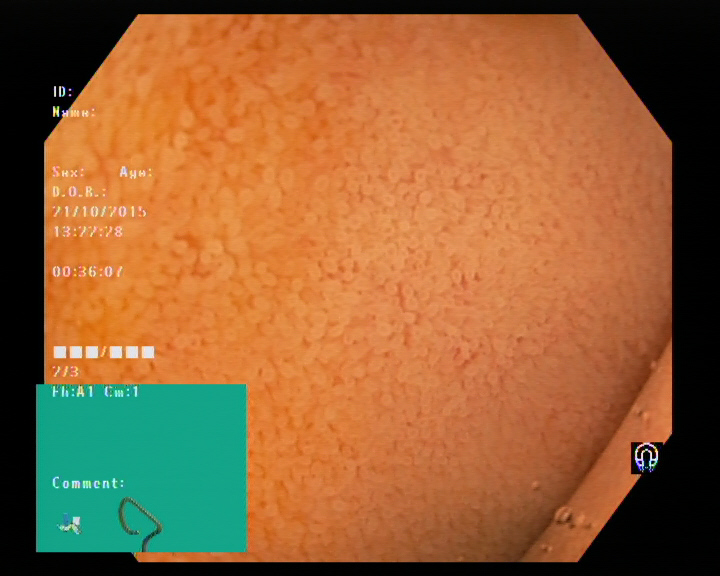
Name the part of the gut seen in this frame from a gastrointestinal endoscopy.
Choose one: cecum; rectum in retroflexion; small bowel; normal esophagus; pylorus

small bowel